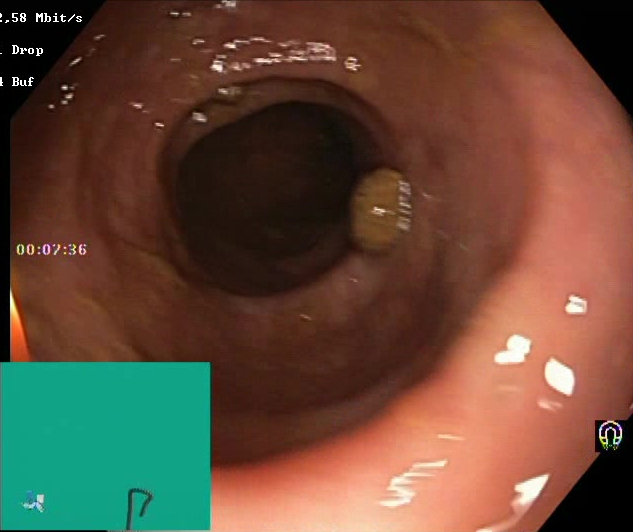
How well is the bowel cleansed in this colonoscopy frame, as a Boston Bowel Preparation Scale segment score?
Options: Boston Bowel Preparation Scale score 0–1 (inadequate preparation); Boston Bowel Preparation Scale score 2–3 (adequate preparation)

Boston Bowel Preparation Scale score 2–3 (adequate preparation)